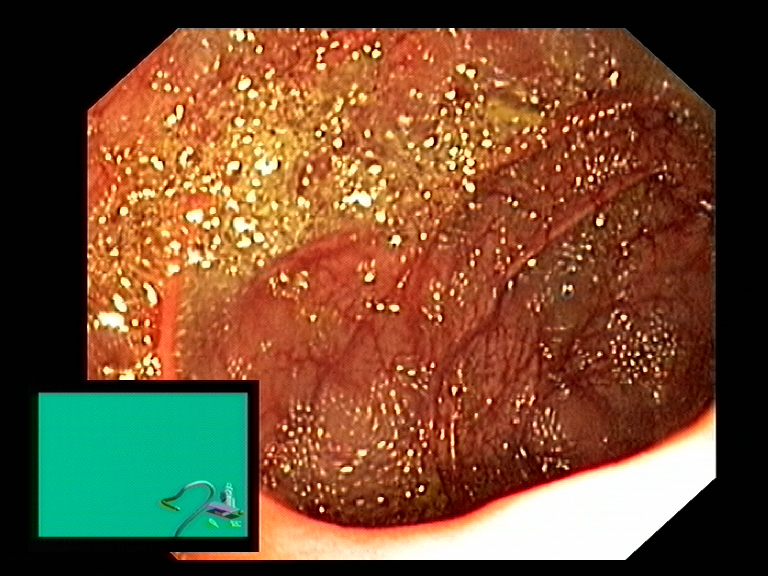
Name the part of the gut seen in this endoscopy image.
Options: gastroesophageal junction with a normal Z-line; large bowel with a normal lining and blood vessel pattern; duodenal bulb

large bowel with a normal lining and blood vessel pattern